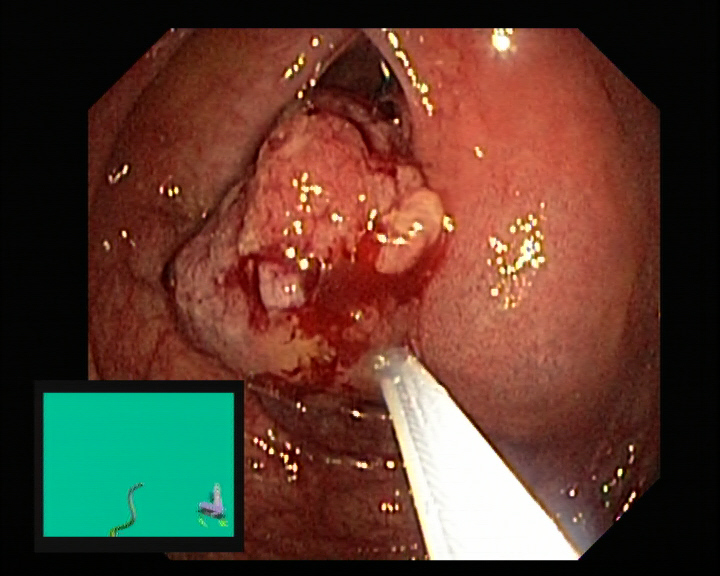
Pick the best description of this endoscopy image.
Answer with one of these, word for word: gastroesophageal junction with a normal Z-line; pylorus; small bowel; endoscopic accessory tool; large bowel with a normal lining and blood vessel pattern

endoscopic accessory tool